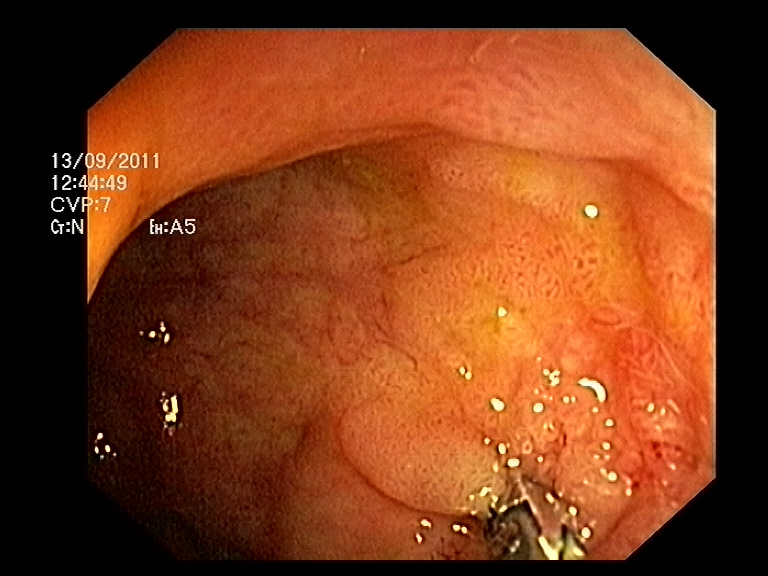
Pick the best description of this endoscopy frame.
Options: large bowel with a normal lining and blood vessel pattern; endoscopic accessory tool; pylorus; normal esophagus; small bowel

endoscopic accessory tool